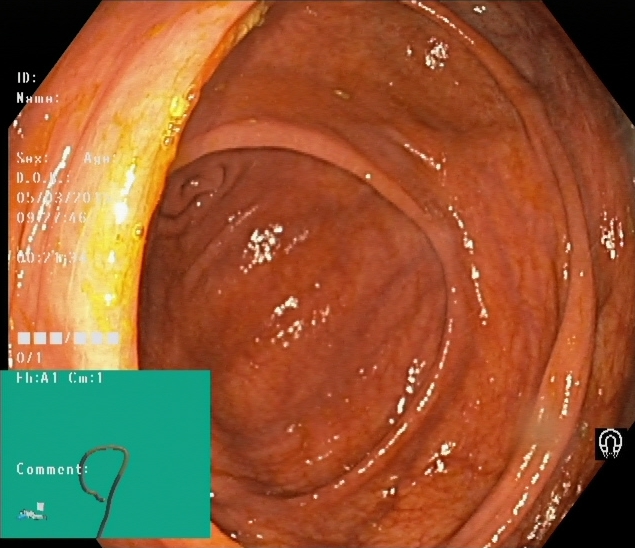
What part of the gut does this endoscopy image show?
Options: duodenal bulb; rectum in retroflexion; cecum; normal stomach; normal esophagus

cecum